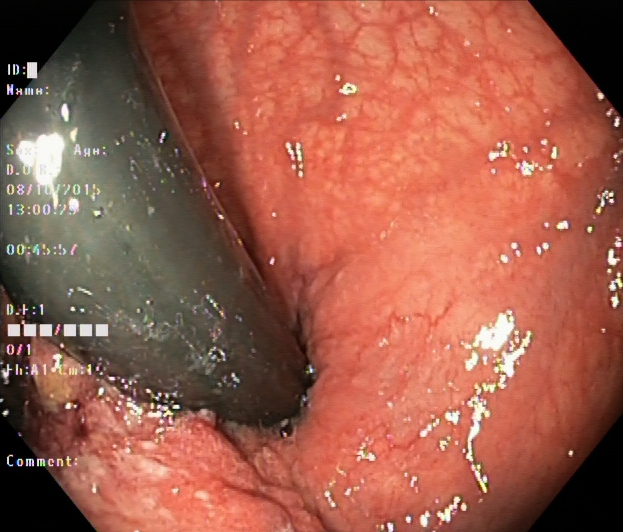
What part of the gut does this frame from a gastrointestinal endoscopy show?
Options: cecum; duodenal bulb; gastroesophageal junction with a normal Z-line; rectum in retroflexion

rectum in retroflexion